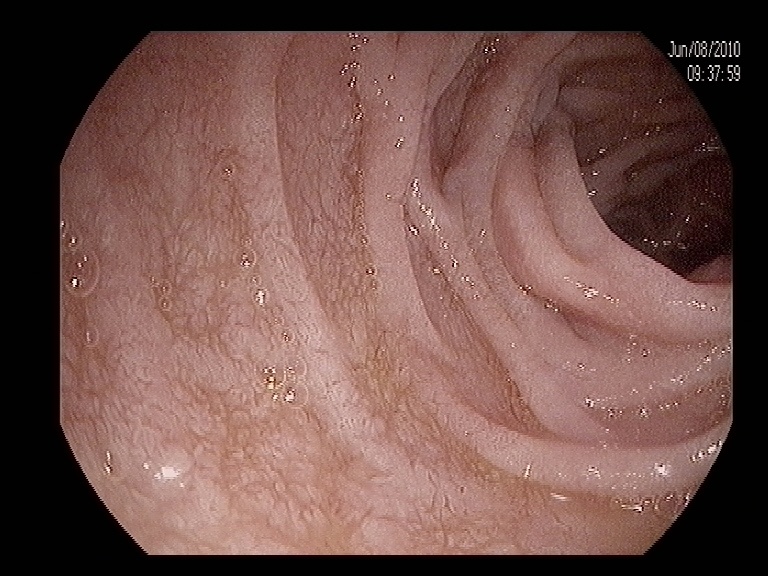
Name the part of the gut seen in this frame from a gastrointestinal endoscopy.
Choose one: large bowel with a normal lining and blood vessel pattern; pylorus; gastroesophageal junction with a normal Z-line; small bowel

small bowel